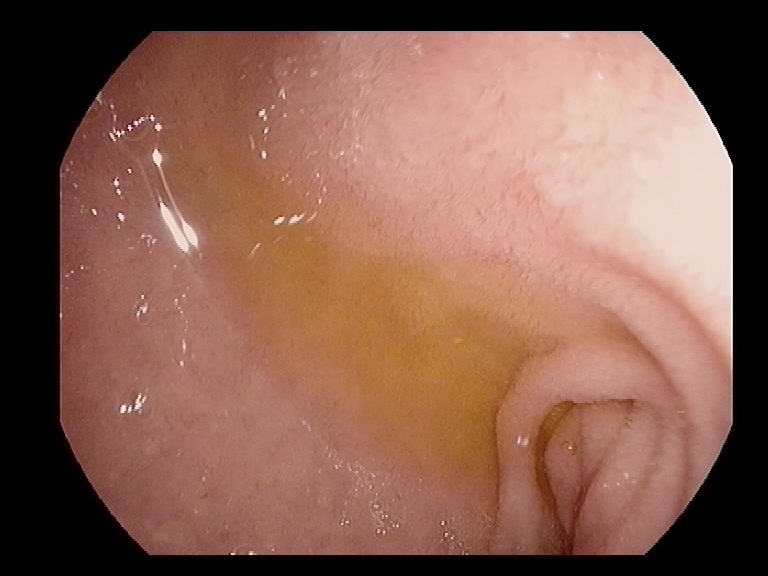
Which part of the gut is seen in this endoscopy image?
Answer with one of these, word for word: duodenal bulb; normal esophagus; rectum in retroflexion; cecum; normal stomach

duodenal bulb